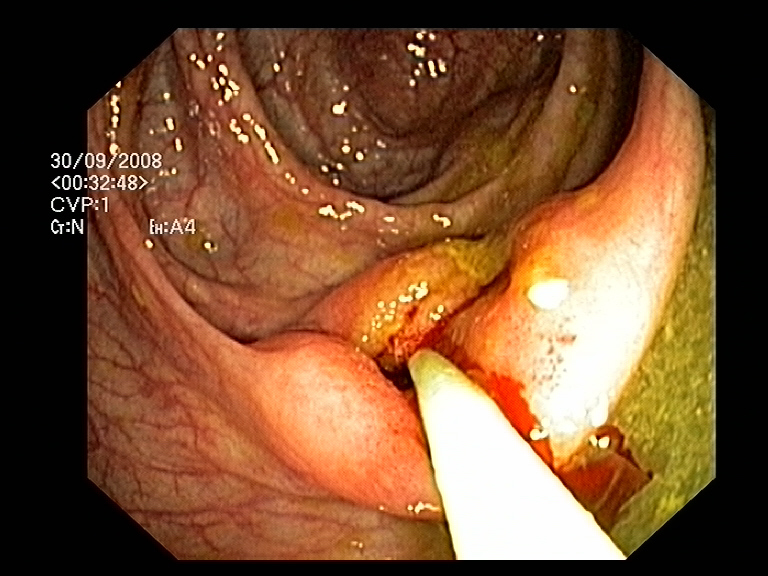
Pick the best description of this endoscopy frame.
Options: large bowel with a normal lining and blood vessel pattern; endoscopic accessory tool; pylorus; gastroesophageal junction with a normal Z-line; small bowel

endoscopic accessory tool